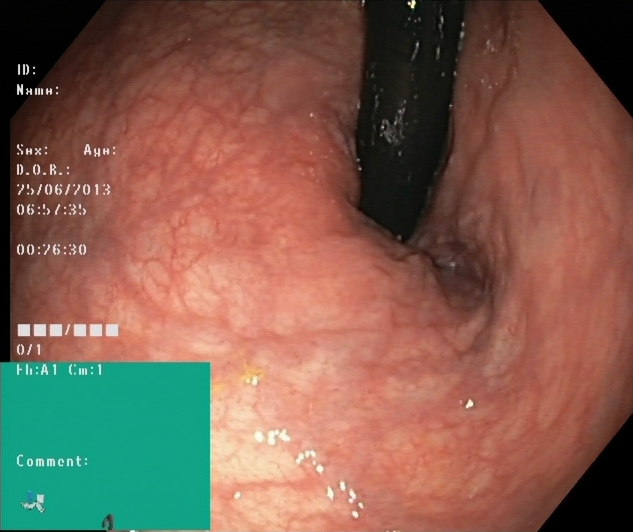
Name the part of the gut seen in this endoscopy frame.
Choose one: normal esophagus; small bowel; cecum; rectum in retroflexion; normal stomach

rectum in retroflexion